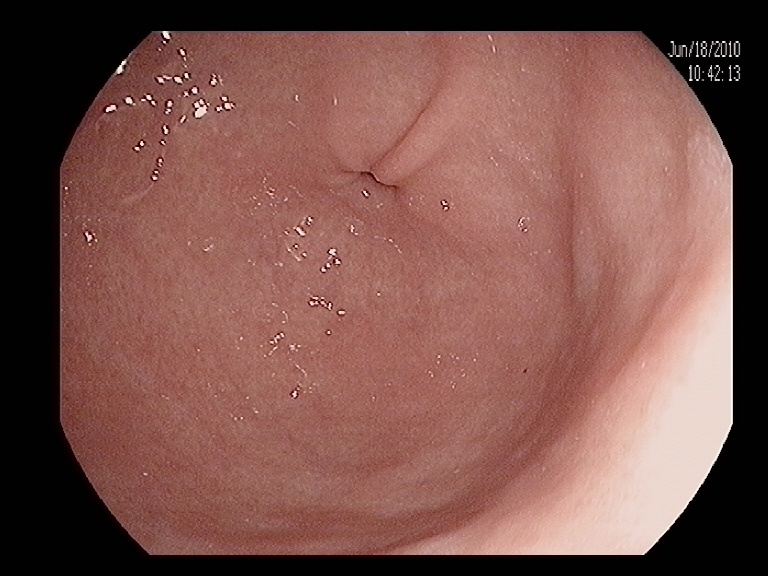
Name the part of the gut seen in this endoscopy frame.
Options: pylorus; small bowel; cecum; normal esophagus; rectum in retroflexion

pylorus